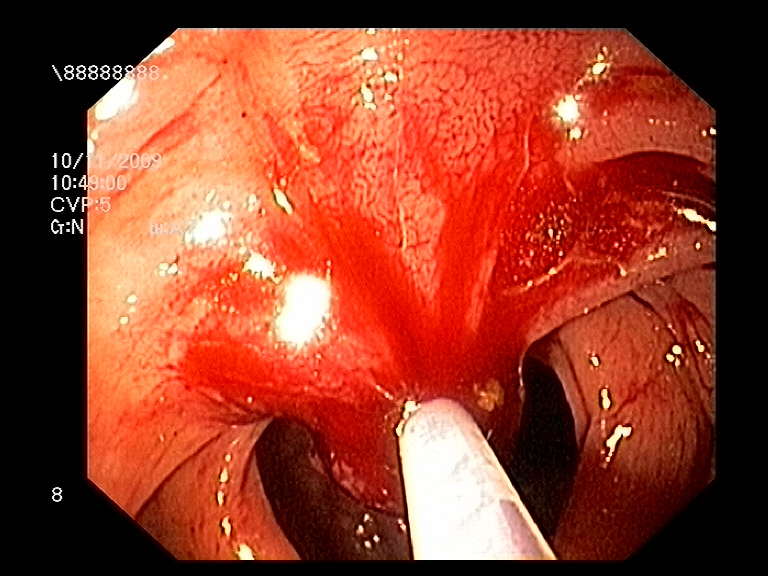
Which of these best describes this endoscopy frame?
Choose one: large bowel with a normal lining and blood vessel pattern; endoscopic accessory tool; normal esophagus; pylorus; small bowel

endoscopic accessory tool